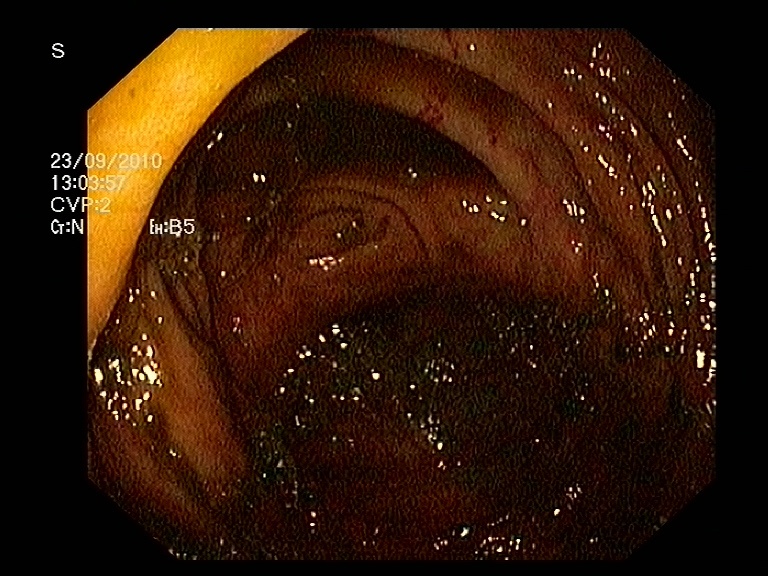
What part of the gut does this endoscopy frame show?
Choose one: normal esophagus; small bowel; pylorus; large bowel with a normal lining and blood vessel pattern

large bowel with a normal lining and blood vessel pattern